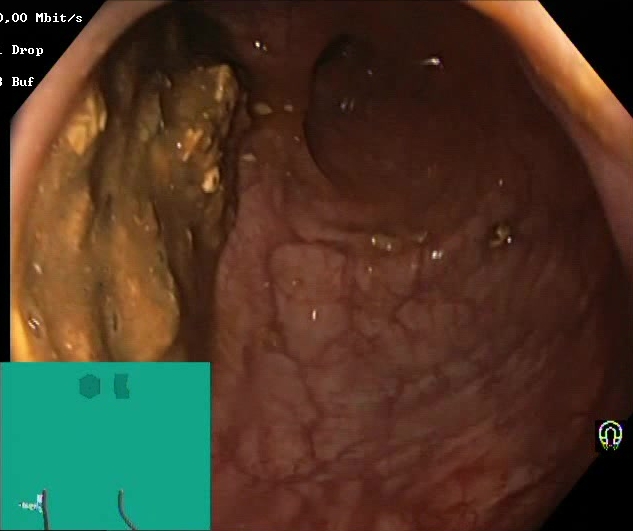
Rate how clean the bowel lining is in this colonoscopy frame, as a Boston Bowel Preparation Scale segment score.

Boston Bowel Preparation Scale score 0–1 (inadequate preparation)